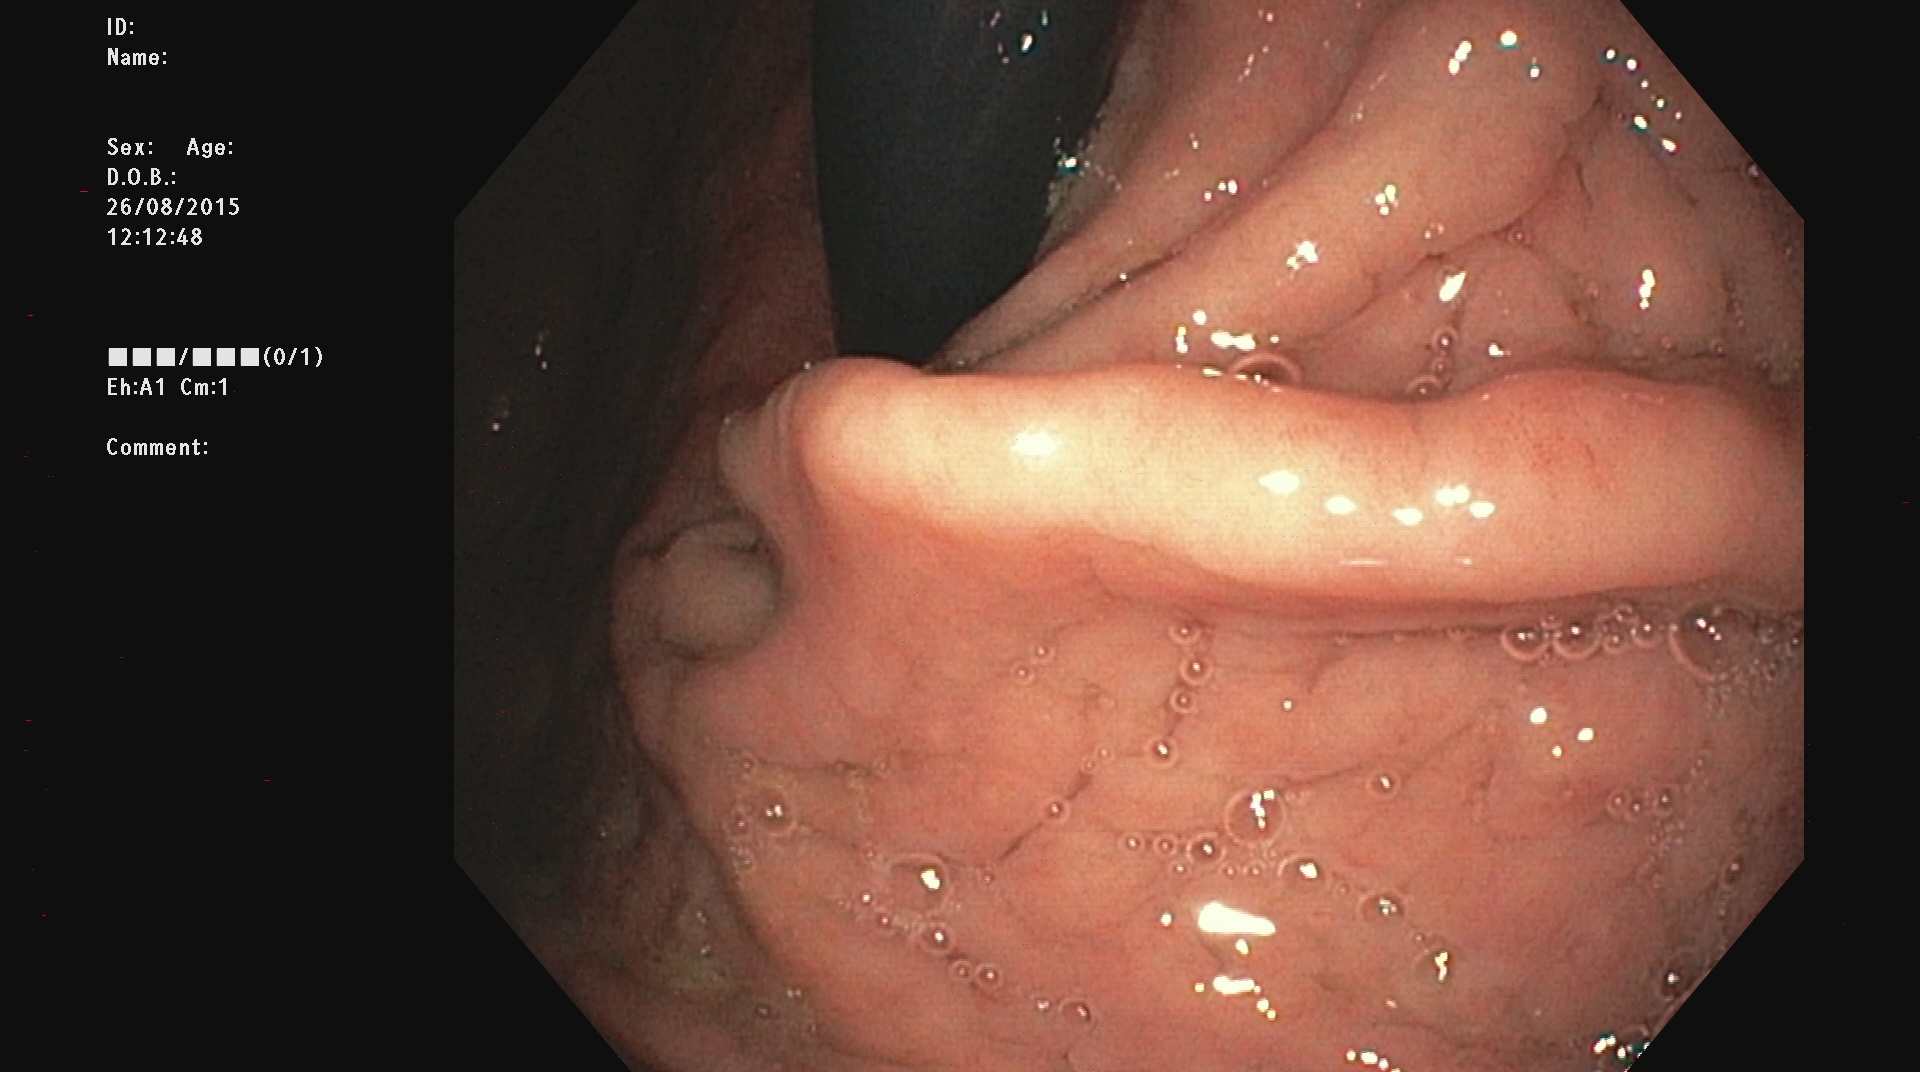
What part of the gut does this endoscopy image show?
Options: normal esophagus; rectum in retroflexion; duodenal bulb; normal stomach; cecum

normal stomach